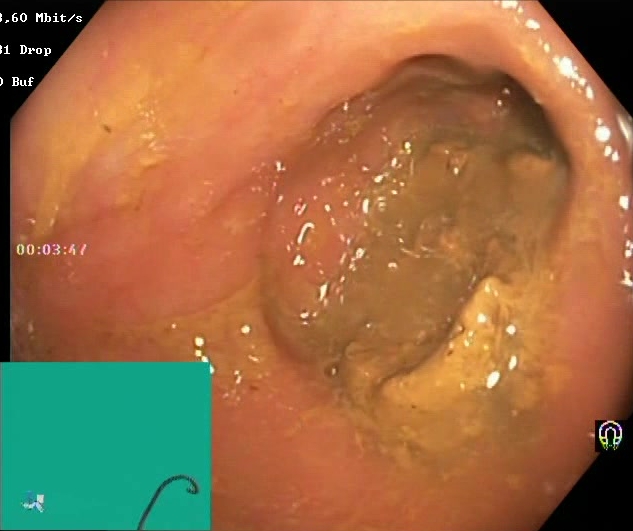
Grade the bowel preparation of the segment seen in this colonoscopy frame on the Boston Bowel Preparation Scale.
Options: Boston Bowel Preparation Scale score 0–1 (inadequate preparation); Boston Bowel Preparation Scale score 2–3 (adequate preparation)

Boston Bowel Preparation Scale score 0–1 (inadequate preparation)